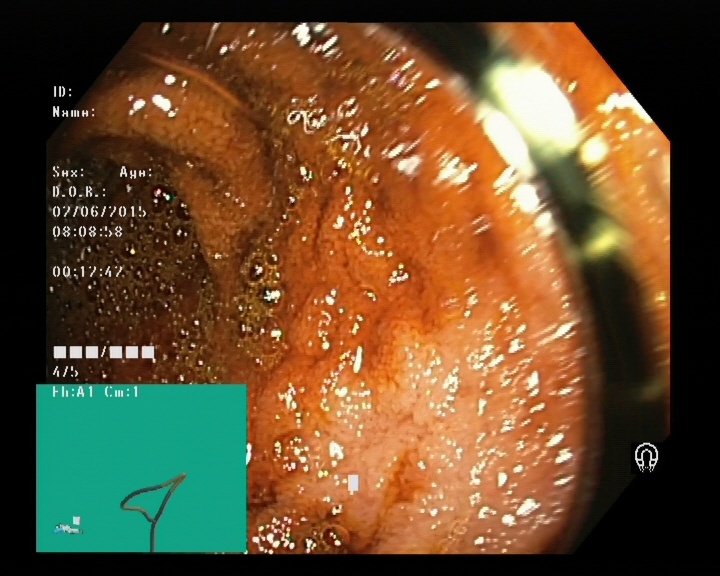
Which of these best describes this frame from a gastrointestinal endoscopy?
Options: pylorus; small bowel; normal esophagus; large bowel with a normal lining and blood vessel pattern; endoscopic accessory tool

large bowel with a normal lining and blood vessel pattern